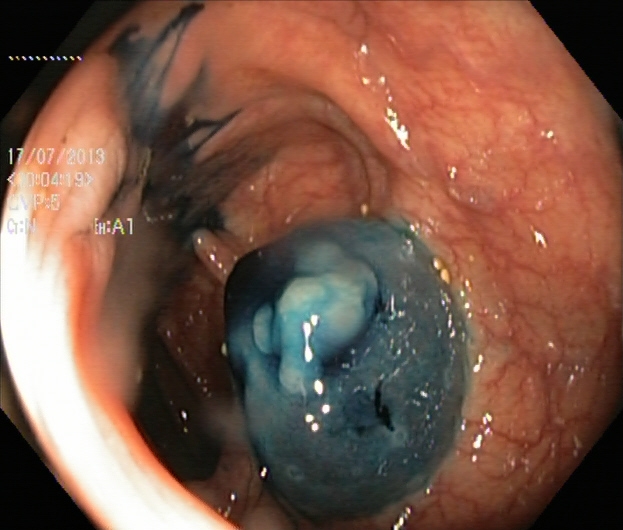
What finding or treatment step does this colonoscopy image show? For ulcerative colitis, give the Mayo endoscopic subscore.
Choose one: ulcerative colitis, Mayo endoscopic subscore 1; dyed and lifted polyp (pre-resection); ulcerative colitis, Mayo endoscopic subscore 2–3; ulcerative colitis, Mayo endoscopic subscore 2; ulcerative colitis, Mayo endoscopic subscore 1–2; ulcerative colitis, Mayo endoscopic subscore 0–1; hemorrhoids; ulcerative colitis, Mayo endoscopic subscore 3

dyed and lifted polyp (pre-resection)